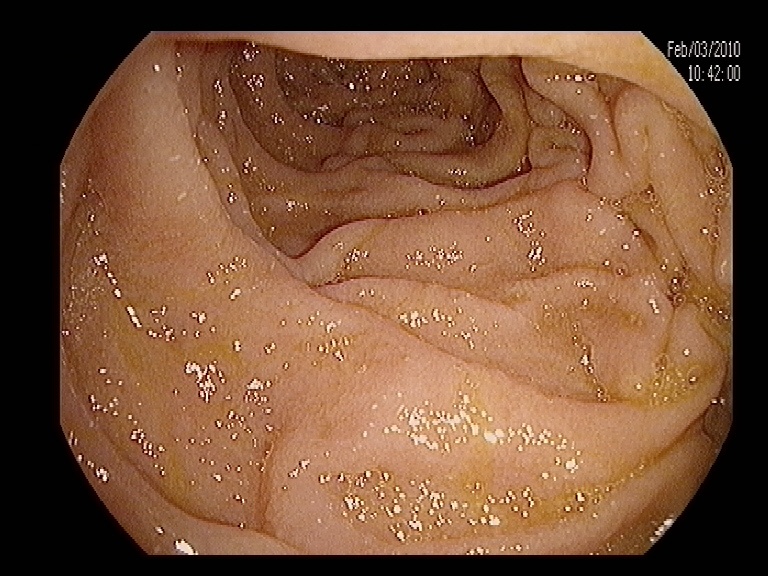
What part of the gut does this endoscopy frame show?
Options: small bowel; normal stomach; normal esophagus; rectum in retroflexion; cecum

small bowel